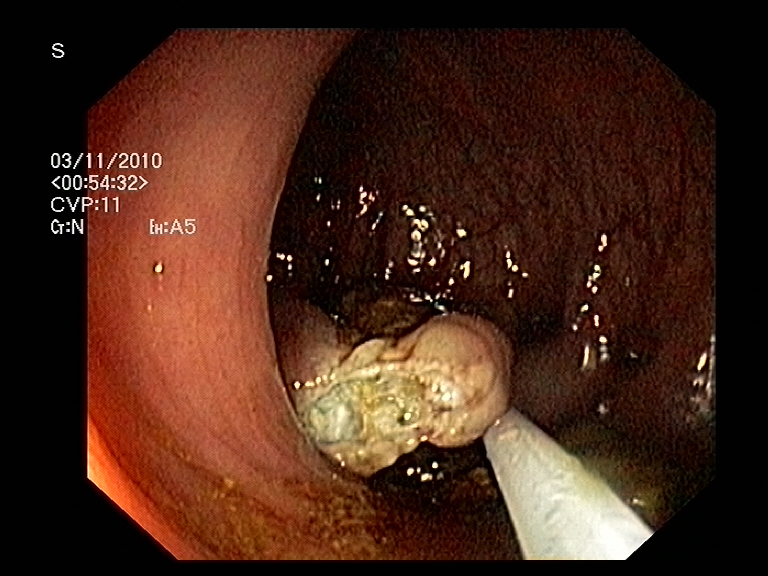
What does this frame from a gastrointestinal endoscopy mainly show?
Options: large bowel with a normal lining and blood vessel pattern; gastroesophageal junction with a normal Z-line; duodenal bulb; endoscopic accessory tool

endoscopic accessory tool